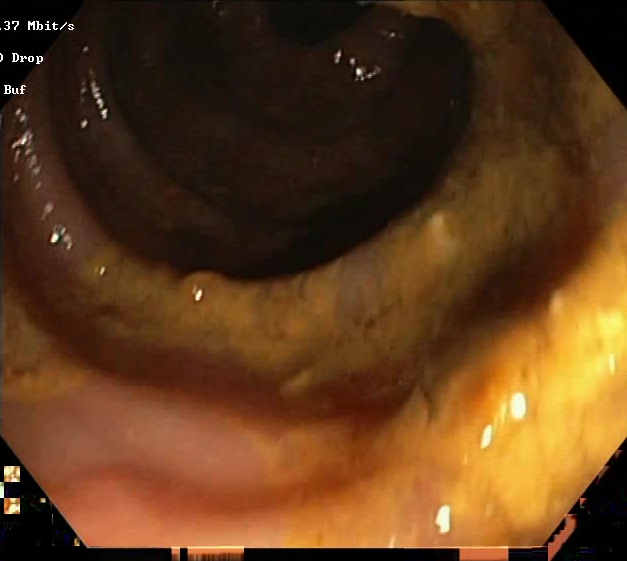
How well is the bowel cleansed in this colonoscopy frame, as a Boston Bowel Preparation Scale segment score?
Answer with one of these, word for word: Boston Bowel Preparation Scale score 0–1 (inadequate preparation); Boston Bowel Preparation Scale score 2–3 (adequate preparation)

Boston Bowel Preparation Scale score 0–1 (inadequate preparation)